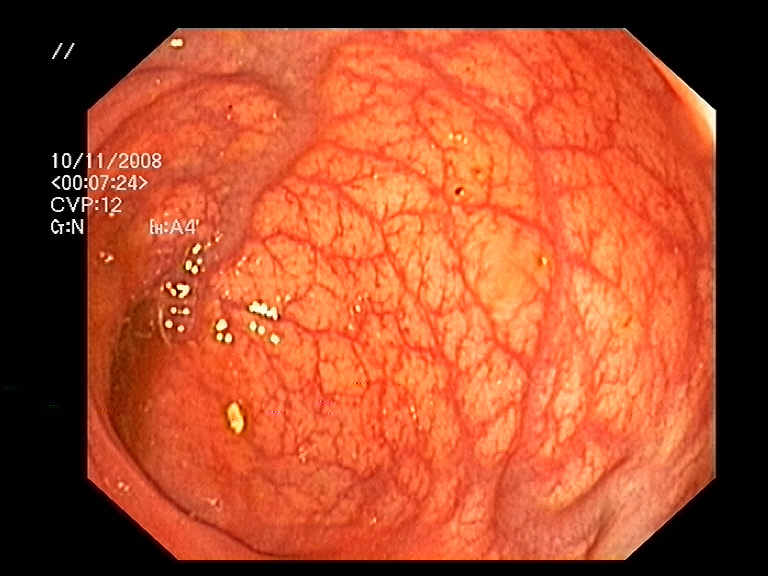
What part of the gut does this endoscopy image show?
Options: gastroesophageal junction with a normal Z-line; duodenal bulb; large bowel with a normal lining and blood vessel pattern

large bowel with a normal lining and blood vessel pattern